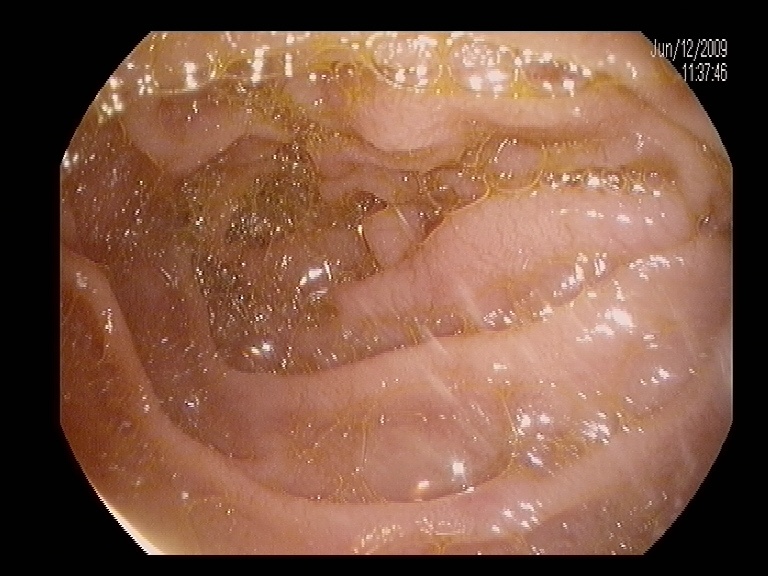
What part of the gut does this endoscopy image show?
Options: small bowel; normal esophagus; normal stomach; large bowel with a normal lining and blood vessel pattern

small bowel